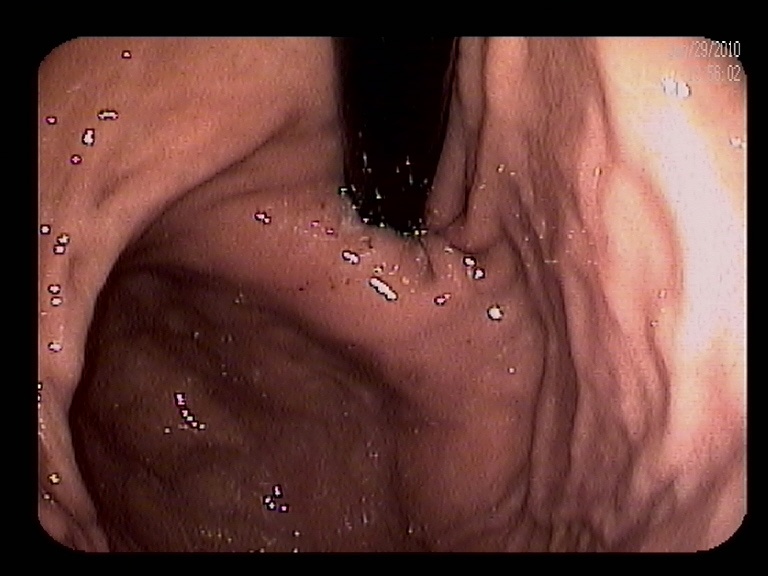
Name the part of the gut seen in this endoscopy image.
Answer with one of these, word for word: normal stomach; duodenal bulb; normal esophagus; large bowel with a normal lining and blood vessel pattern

normal stomach